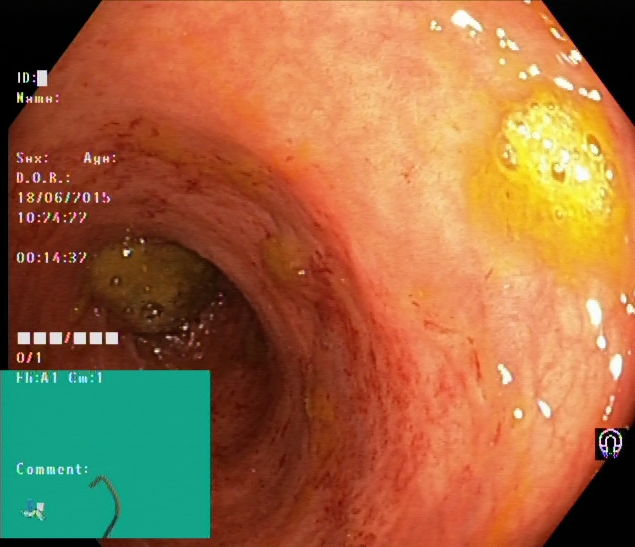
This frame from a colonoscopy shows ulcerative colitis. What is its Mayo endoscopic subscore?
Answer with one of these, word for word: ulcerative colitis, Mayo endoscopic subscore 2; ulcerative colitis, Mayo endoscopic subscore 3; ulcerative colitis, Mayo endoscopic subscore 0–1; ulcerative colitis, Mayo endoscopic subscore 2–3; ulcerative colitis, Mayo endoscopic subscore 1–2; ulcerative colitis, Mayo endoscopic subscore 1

ulcerative colitis, Mayo endoscopic subscore 1